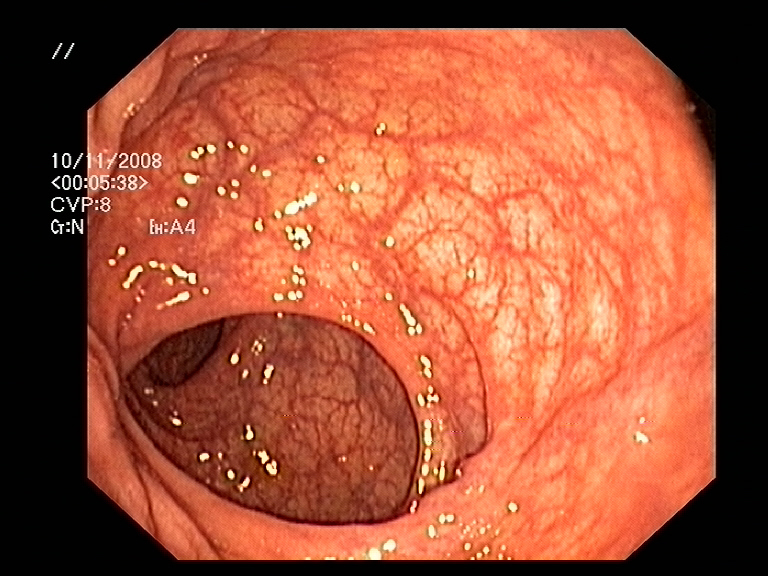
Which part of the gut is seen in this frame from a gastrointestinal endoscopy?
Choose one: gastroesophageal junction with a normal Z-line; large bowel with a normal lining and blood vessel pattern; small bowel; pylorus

large bowel with a normal lining and blood vessel pattern